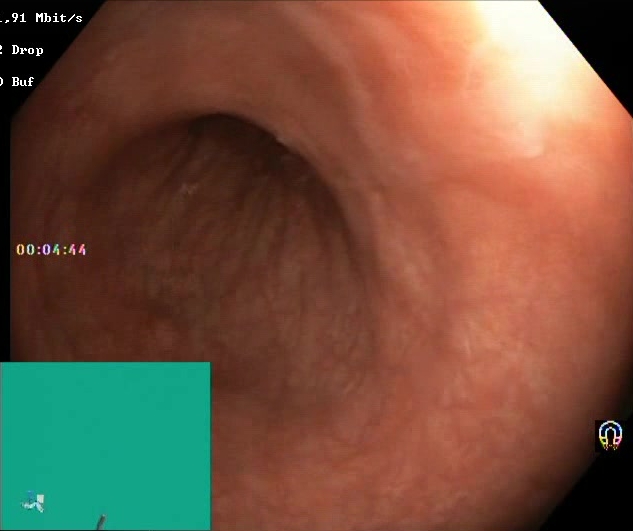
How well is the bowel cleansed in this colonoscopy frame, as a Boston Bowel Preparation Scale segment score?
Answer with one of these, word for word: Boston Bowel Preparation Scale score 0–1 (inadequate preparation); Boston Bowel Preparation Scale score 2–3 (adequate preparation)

Boston Bowel Preparation Scale score 2–3 (adequate preparation)